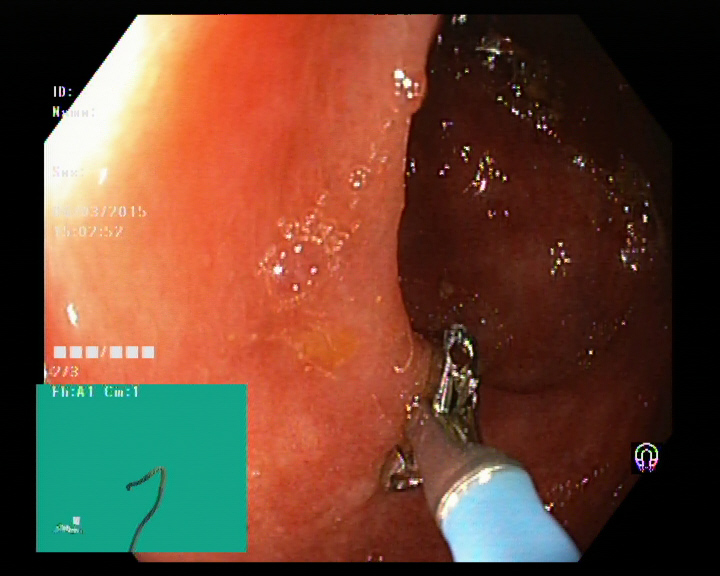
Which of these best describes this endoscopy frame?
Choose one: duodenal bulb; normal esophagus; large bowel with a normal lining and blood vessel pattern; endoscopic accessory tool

endoscopic accessory tool